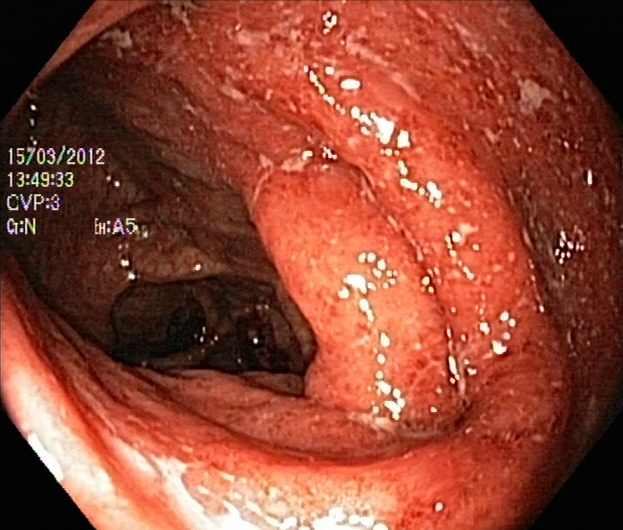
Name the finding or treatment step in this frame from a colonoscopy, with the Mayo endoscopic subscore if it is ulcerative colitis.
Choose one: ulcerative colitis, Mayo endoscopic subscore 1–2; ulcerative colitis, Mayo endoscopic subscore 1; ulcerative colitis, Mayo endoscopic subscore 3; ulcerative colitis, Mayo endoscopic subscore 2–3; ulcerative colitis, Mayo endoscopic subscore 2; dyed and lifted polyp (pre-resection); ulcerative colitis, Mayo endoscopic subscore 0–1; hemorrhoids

ulcerative colitis, Mayo endoscopic subscore 3